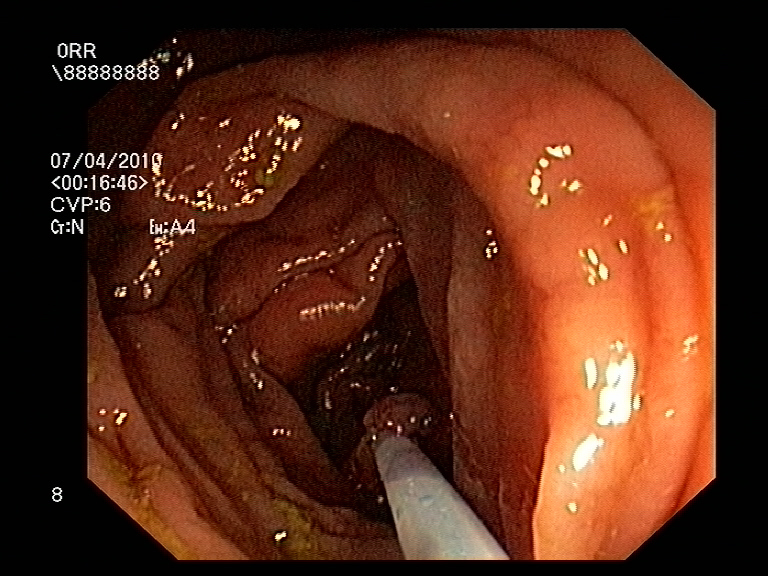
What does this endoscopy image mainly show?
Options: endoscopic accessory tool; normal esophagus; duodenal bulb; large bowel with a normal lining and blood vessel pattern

endoscopic accessory tool